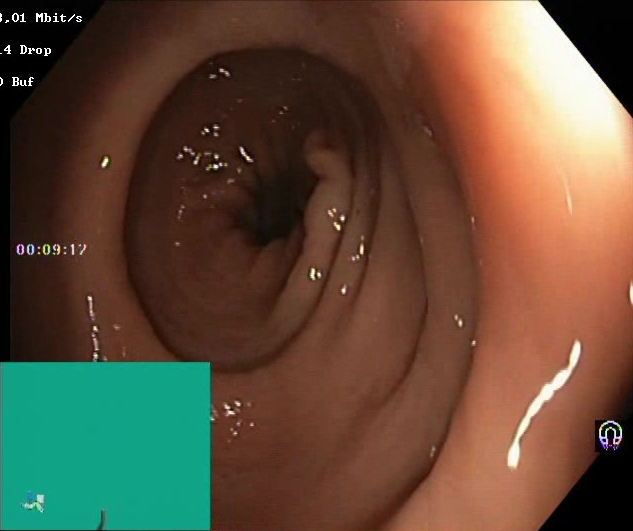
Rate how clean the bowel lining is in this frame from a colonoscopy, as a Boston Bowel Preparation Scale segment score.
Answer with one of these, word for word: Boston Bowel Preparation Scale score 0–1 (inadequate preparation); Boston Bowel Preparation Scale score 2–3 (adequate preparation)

Boston Bowel Preparation Scale score 2–3 (adequate preparation)